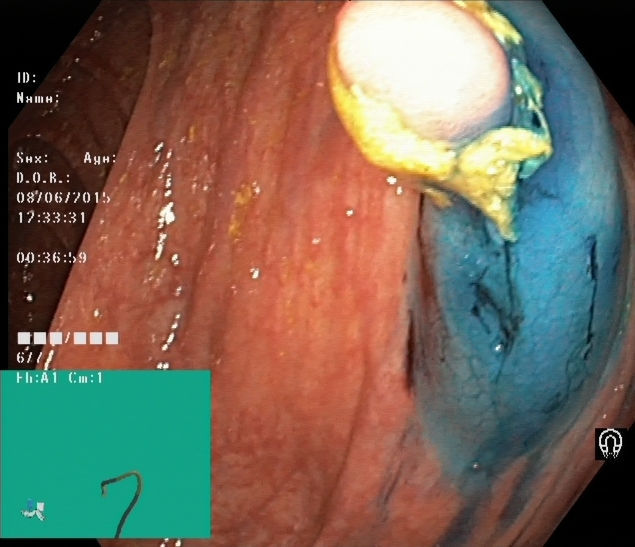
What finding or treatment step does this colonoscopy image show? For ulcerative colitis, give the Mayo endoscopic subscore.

dyed and lifted polyp (pre-resection)